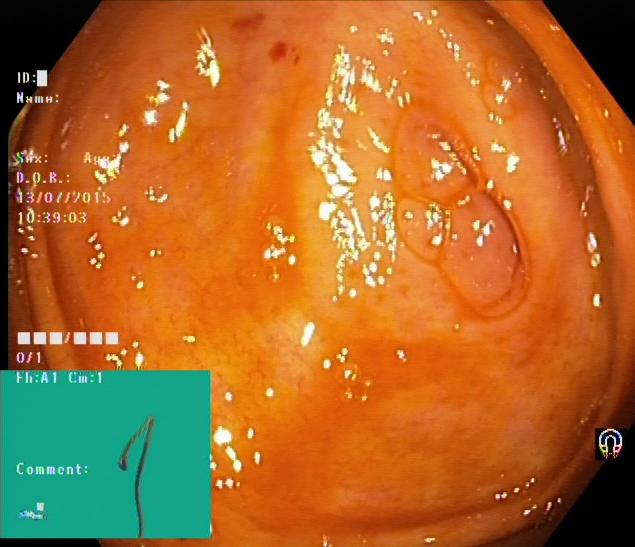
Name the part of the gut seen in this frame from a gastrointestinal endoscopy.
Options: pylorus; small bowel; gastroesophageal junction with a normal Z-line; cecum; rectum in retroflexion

cecum